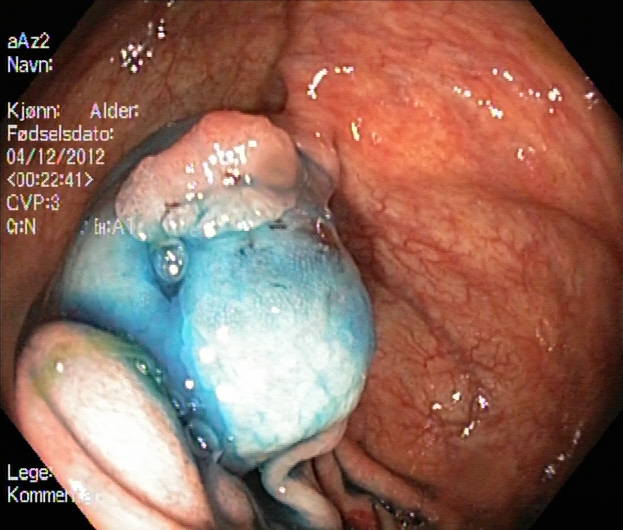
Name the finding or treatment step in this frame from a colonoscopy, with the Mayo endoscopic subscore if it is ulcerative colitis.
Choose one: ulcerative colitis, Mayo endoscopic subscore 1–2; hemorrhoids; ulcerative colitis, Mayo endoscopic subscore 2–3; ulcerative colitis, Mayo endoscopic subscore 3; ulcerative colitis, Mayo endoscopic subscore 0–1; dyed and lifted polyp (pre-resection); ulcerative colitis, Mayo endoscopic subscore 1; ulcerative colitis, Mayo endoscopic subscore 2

dyed and lifted polyp (pre-resection)